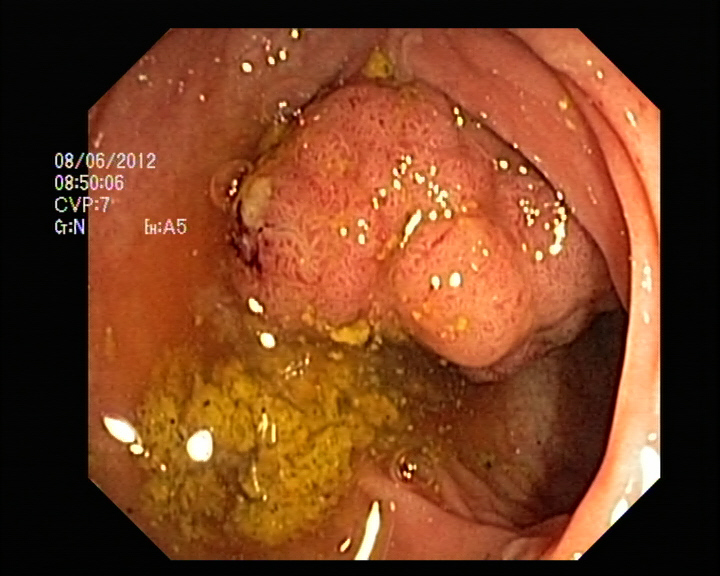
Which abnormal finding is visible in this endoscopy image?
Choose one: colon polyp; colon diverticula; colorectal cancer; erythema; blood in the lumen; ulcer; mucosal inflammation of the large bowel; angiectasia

colon polyp